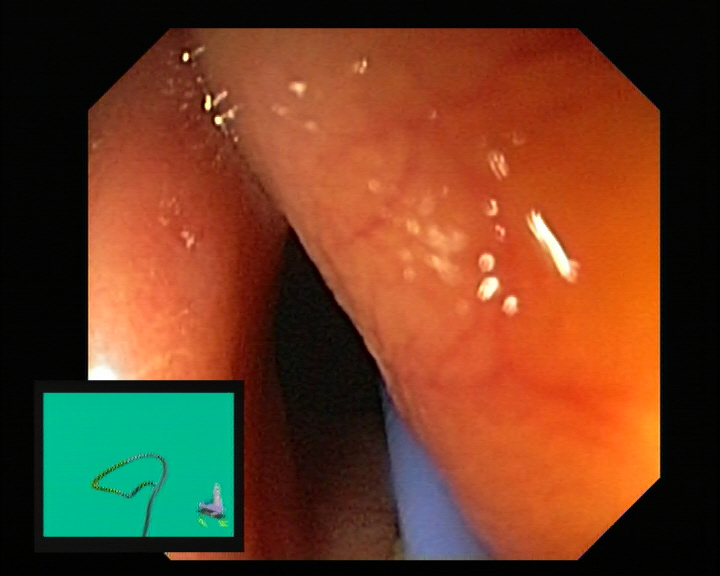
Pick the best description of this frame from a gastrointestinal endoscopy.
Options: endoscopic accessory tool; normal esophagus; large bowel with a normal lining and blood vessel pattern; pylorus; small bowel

endoscopic accessory tool